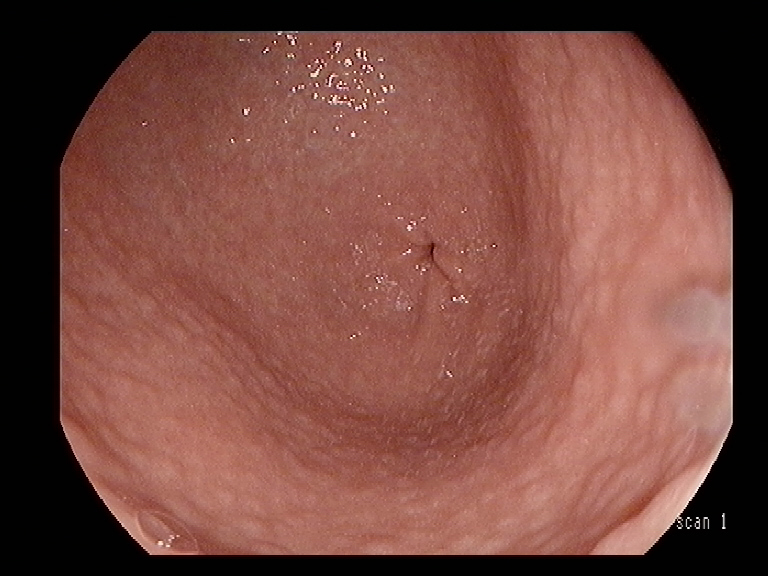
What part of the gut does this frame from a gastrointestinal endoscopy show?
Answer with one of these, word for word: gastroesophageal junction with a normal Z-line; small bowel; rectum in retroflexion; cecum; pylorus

pylorus